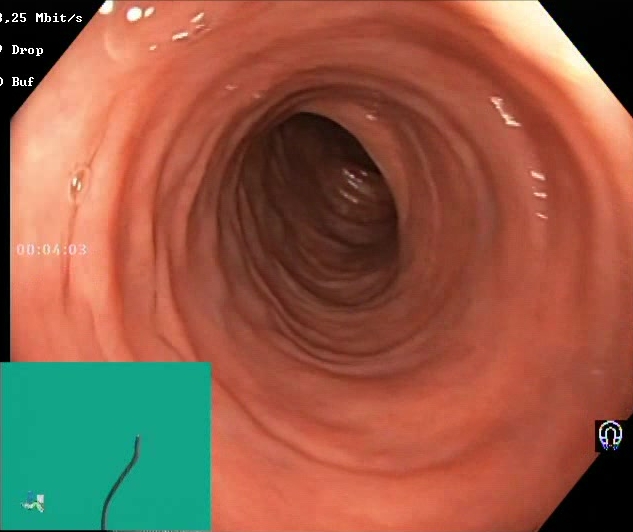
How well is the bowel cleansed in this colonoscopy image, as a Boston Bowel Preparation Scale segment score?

Boston Bowel Preparation Scale score 2–3 (adequate preparation)